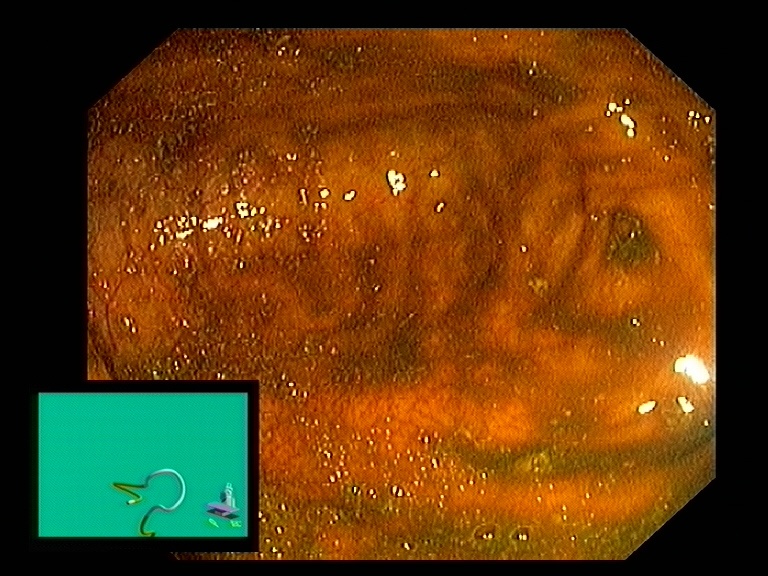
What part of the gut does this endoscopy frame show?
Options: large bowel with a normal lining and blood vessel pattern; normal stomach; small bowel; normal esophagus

large bowel with a normal lining and blood vessel pattern